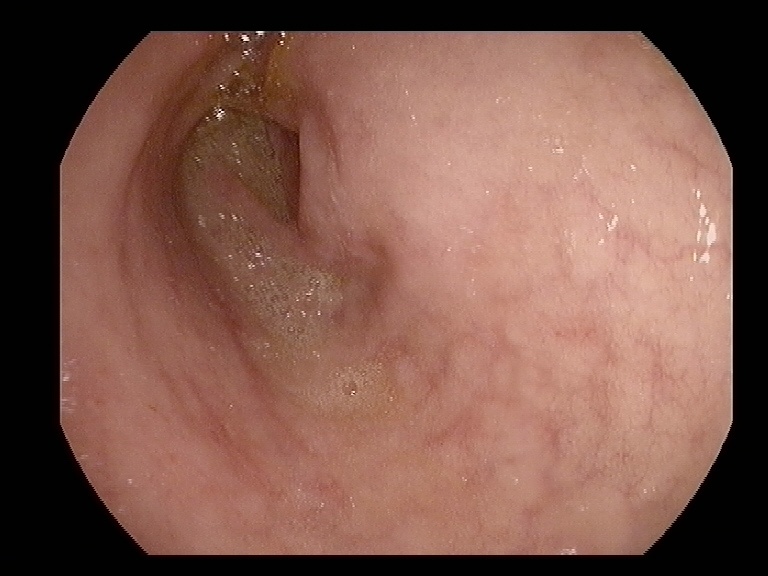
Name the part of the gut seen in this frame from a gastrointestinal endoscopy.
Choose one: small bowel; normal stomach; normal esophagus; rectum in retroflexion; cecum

normal stomach